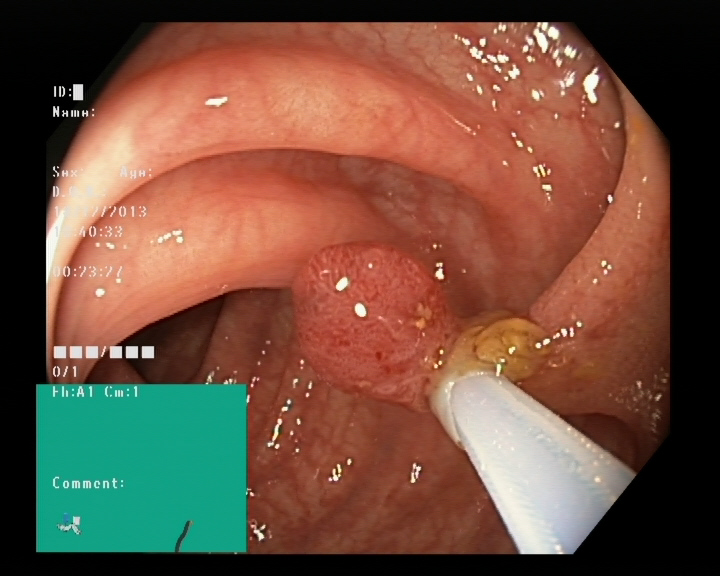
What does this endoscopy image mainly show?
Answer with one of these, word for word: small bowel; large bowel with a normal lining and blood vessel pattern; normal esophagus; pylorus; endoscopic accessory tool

endoscopic accessory tool